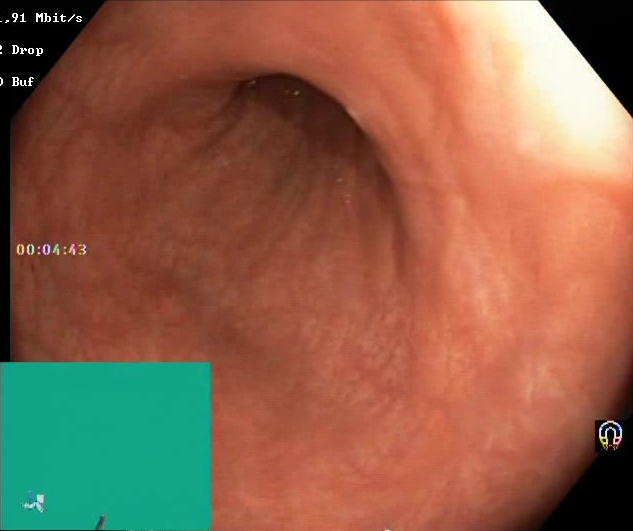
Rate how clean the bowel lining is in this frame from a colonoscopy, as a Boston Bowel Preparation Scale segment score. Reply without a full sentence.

Boston Bowel Preparation Scale score 2–3 (adequate preparation)